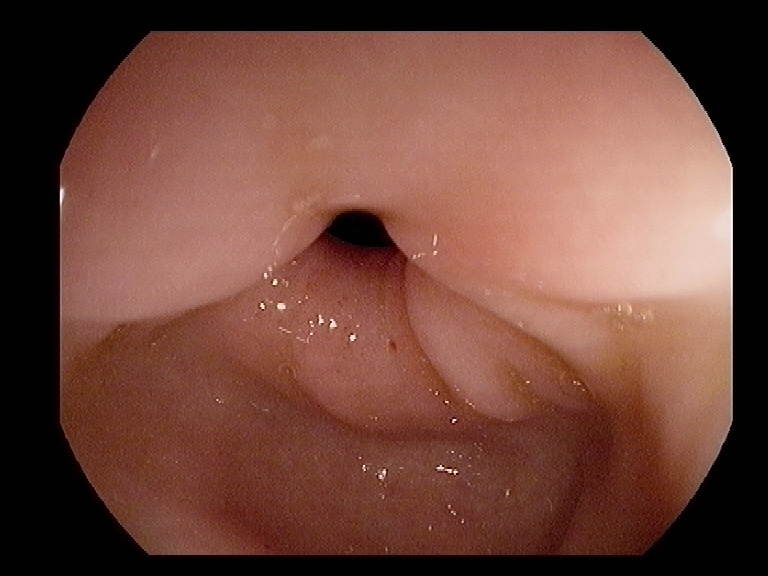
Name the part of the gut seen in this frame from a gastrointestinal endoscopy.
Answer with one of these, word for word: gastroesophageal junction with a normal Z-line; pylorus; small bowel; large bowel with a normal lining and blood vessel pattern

pylorus